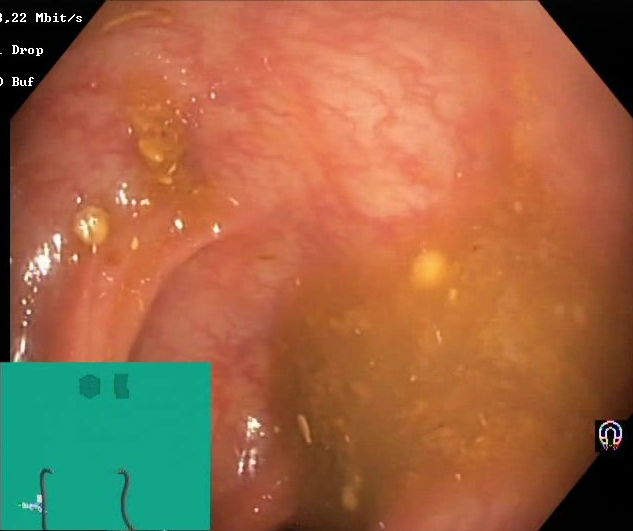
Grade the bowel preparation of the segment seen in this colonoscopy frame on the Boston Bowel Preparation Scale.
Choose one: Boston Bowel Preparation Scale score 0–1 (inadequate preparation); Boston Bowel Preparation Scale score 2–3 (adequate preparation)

Boston Bowel Preparation Scale score 0–1 (inadequate preparation)